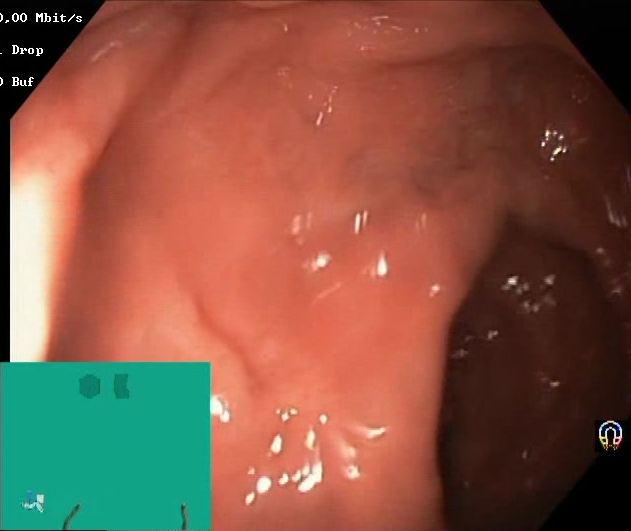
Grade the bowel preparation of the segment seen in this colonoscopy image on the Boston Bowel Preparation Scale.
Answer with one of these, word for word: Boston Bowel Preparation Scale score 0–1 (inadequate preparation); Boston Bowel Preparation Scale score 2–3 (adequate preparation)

Boston Bowel Preparation Scale score 2–3 (adequate preparation)